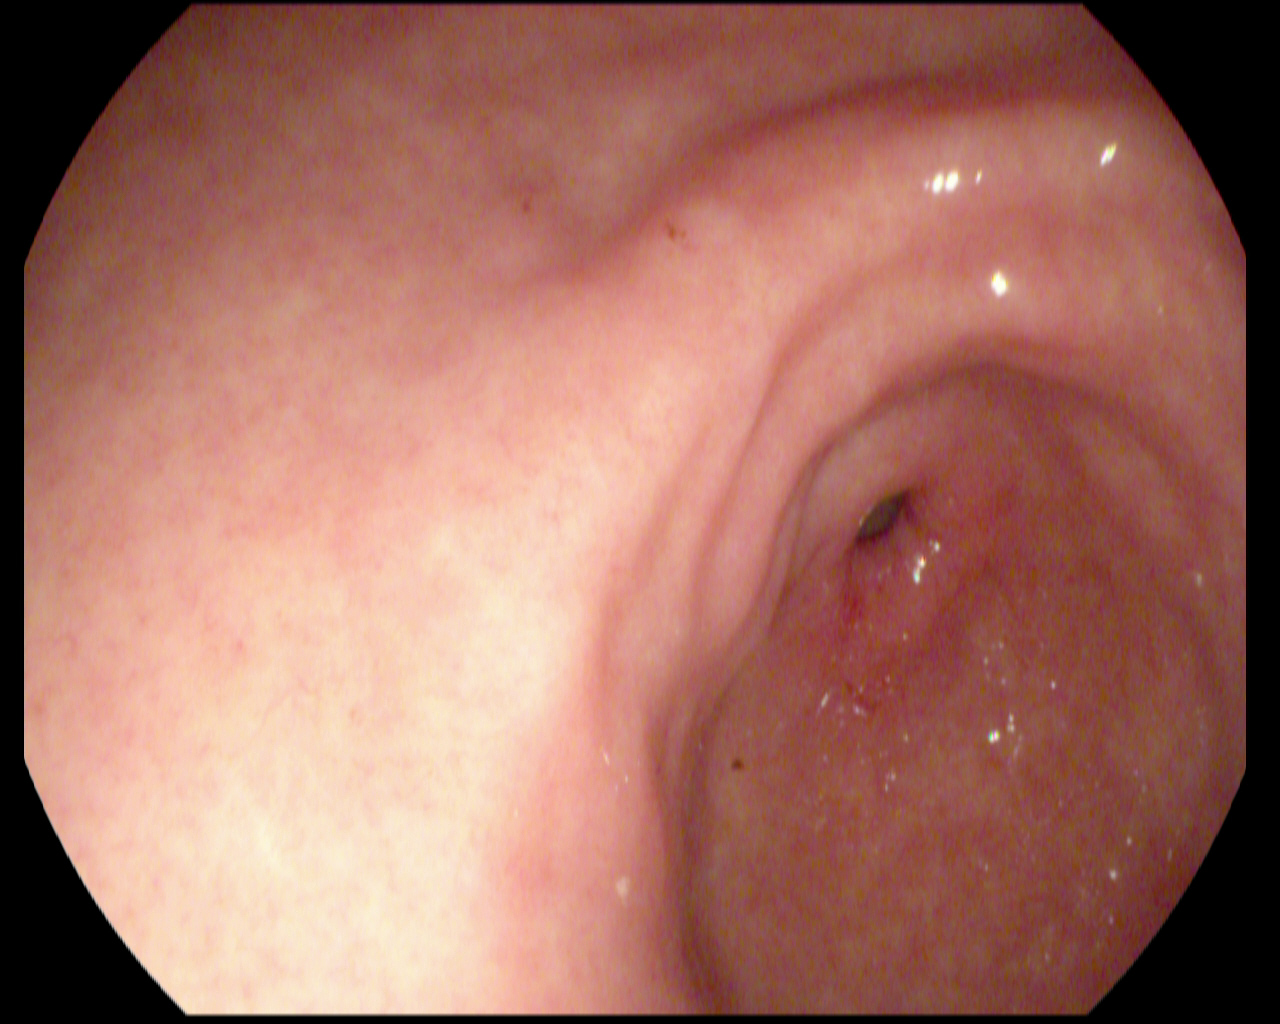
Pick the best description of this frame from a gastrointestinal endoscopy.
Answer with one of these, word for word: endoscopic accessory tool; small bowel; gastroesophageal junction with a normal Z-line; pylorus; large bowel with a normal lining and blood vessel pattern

pylorus